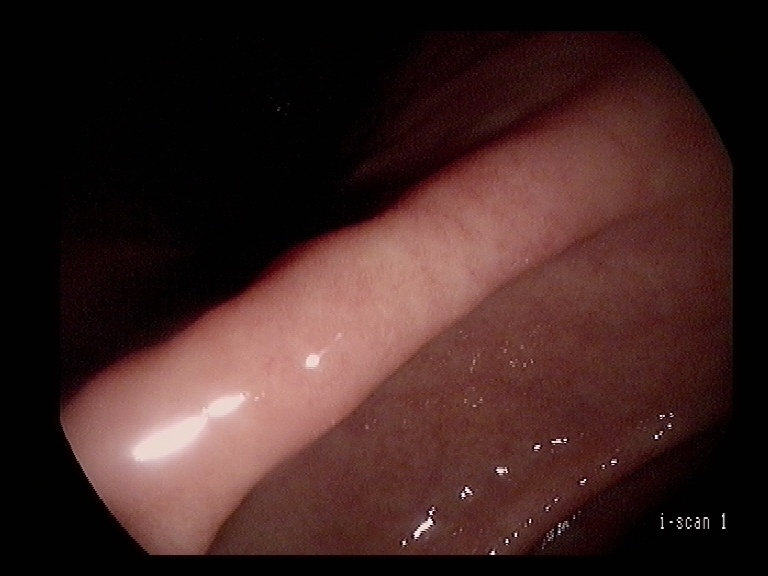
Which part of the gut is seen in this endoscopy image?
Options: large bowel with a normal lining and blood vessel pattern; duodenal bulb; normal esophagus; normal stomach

normal stomach